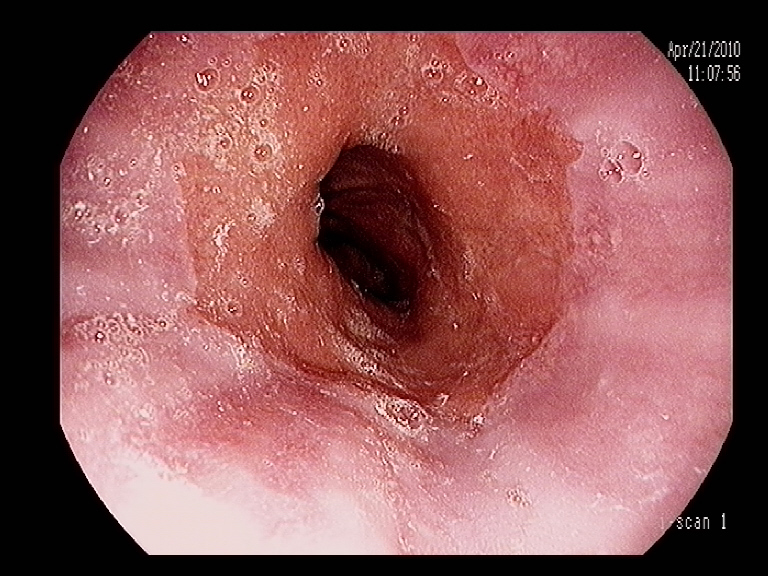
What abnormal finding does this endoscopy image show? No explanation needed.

Barrett's esophagus